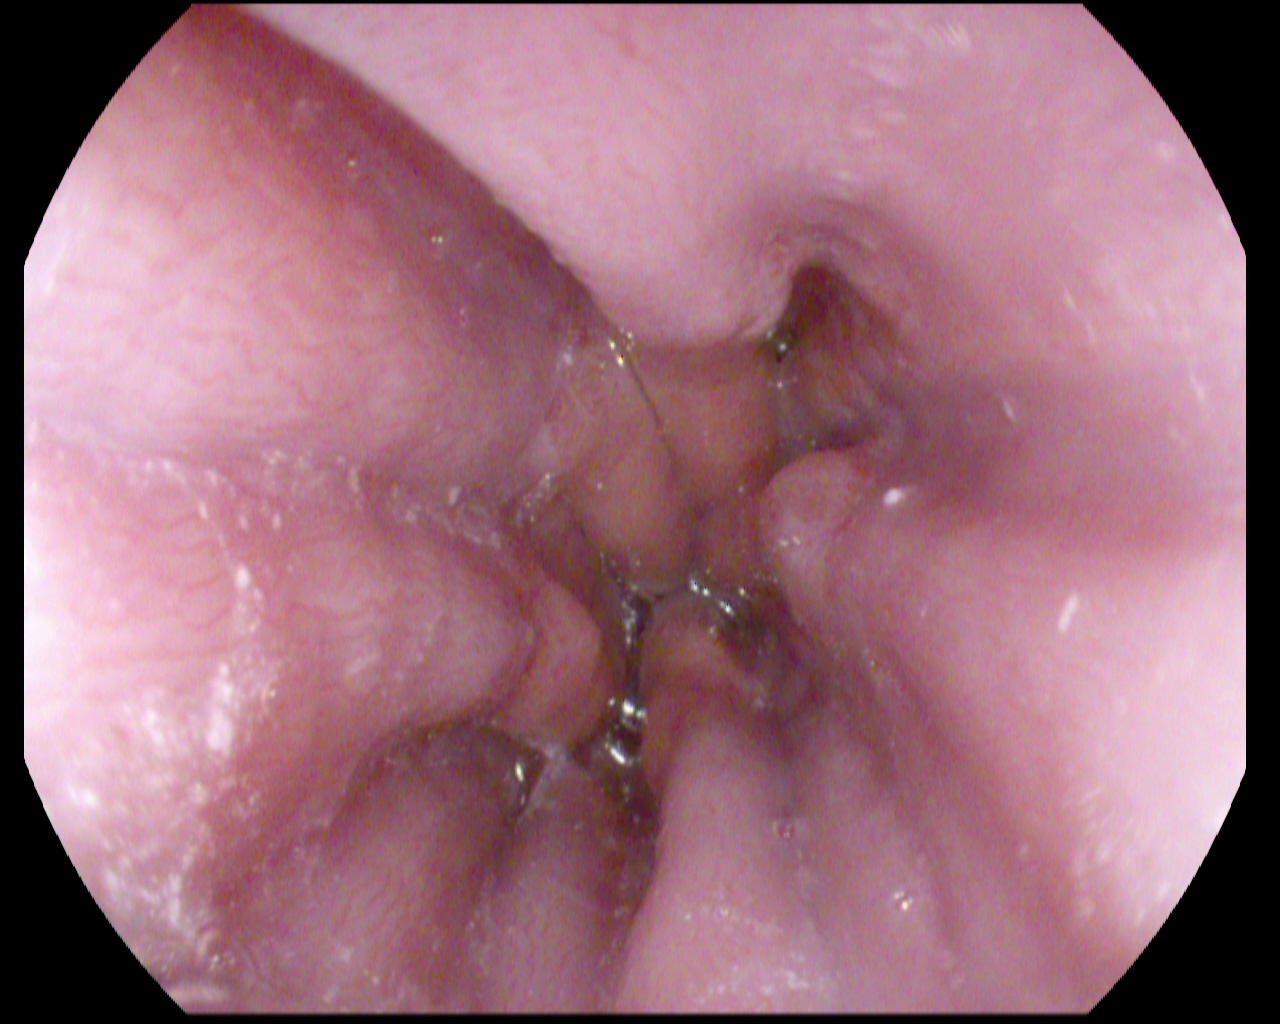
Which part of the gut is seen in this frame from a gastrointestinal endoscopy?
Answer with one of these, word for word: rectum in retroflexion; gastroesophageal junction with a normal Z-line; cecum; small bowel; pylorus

gastroesophageal junction with a normal Z-line